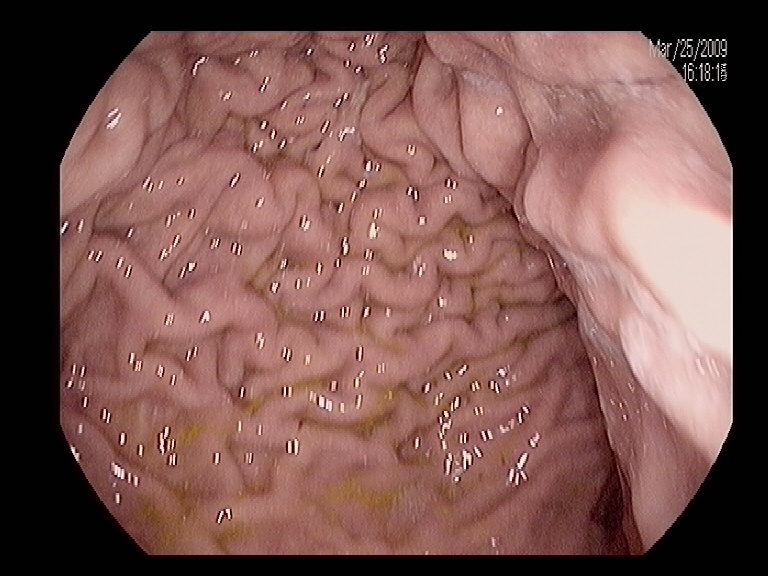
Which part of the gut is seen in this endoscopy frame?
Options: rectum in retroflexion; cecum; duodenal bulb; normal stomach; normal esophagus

normal stomach